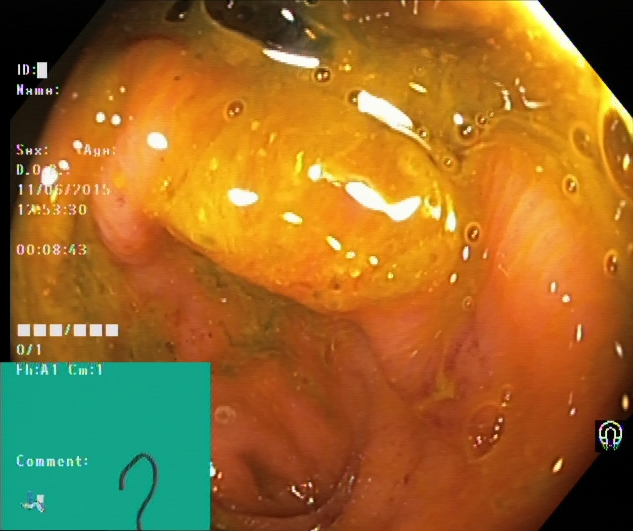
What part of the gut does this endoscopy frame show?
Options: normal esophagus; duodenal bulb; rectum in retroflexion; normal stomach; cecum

cecum